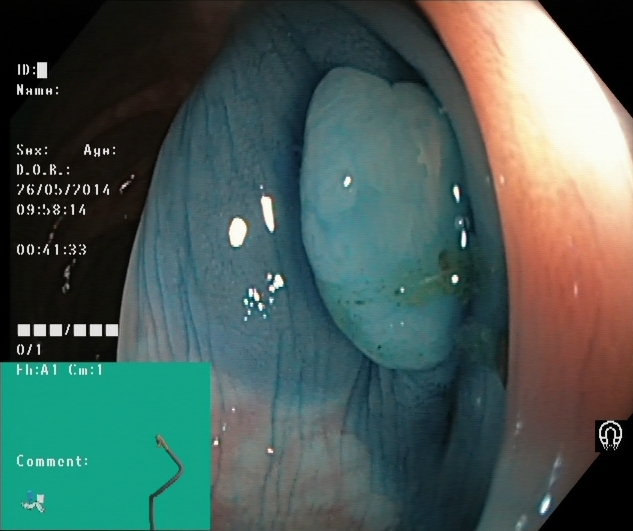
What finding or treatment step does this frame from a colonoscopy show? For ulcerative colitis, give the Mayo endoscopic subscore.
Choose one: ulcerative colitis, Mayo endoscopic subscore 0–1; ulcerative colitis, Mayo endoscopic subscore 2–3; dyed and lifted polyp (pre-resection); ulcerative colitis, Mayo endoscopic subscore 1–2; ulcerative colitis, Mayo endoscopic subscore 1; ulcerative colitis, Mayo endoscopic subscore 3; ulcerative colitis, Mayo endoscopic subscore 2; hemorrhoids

dyed and lifted polyp (pre-resection)